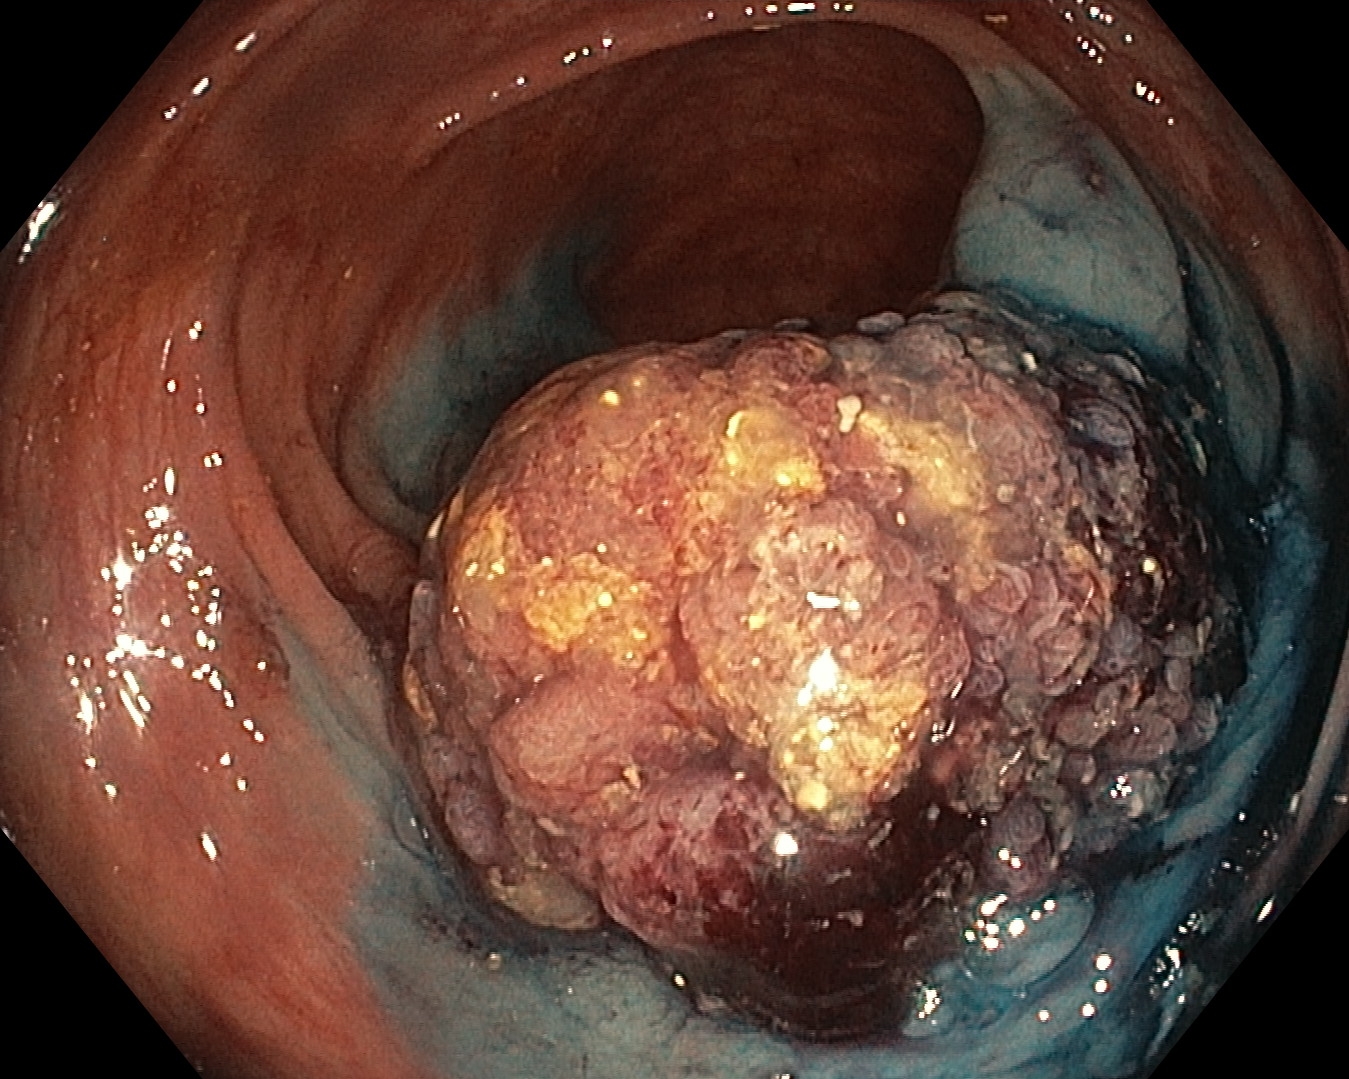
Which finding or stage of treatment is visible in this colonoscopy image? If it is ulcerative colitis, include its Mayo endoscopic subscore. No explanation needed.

dyed and lifted polyp (pre-resection)